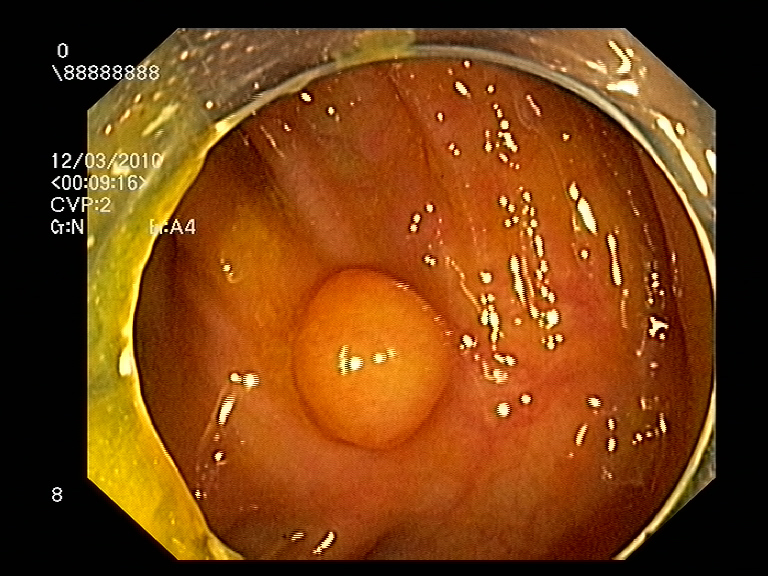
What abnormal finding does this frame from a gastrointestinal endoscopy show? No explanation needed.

colon polyp